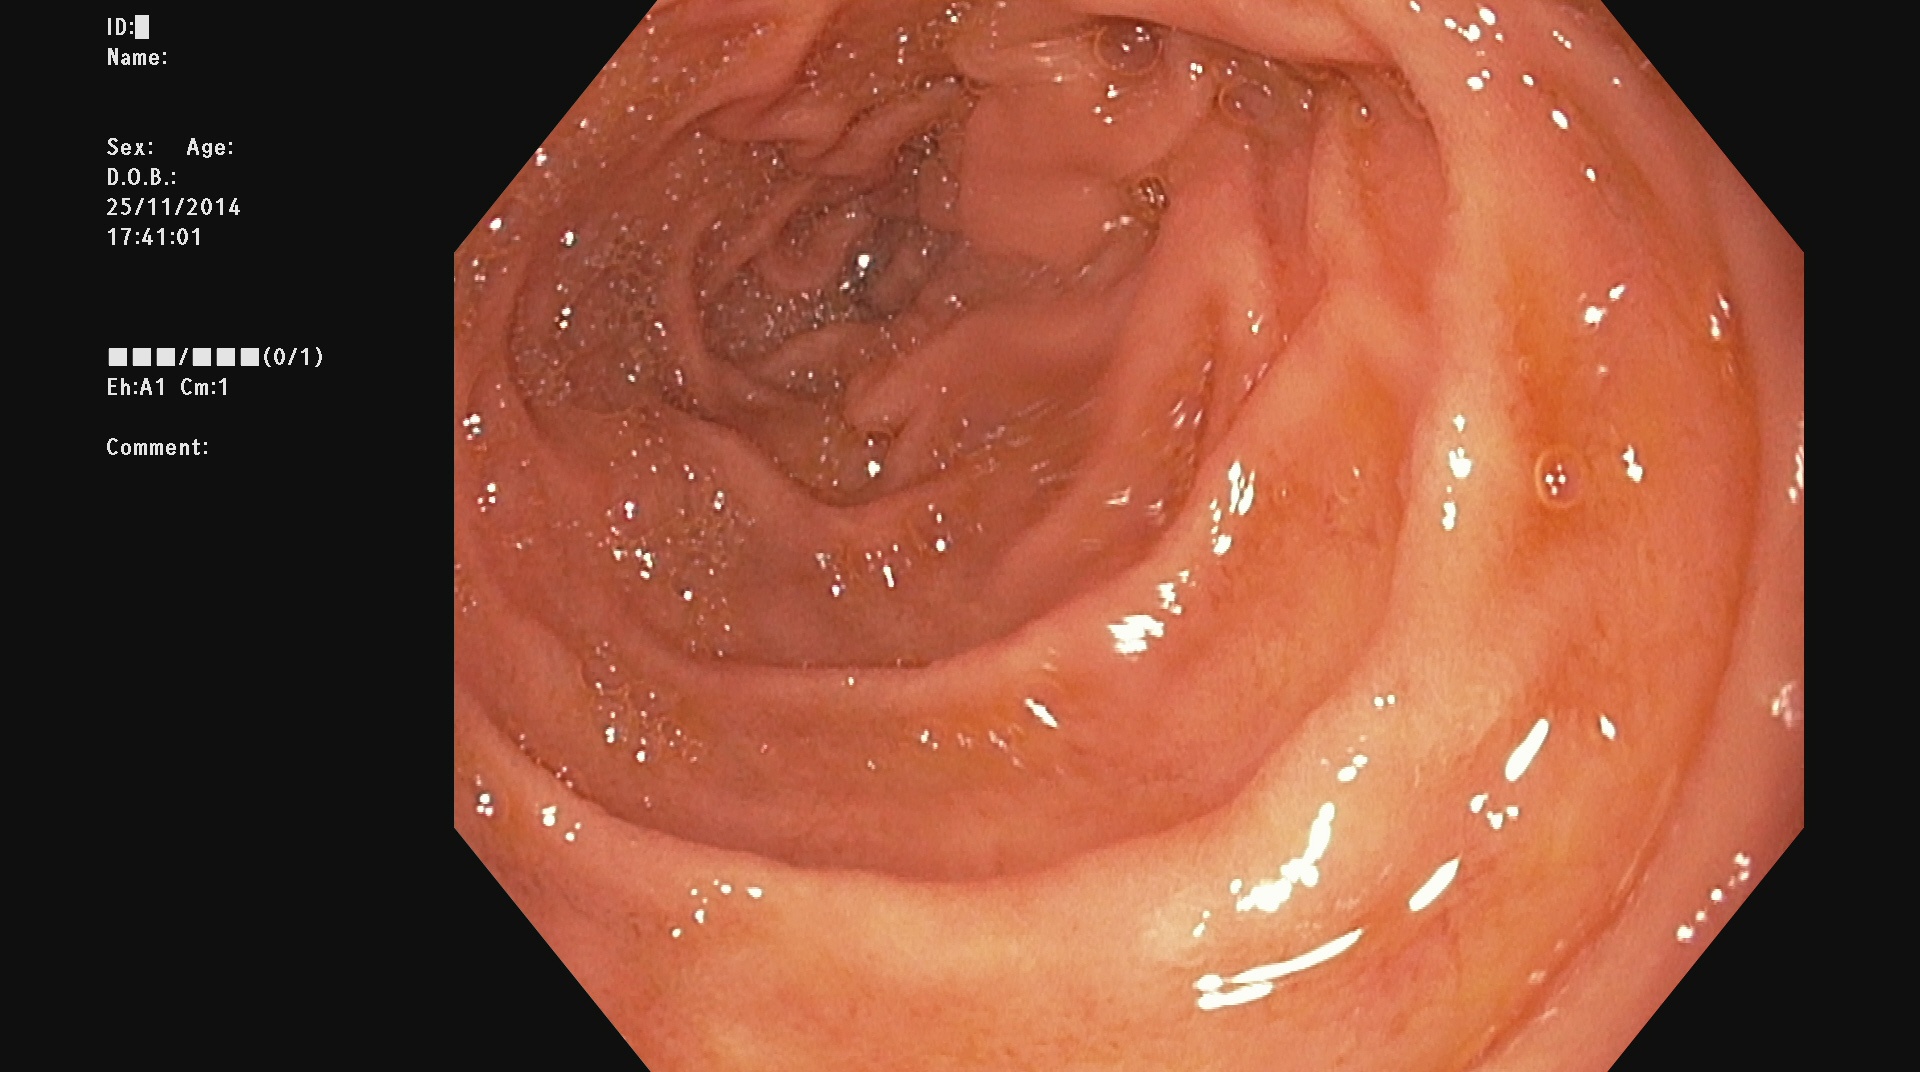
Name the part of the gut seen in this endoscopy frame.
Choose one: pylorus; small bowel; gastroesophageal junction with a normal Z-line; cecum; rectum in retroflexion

small bowel